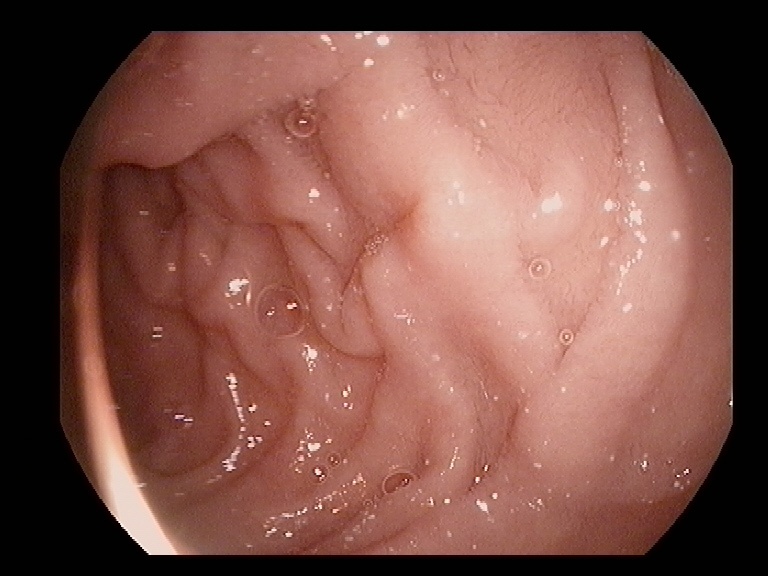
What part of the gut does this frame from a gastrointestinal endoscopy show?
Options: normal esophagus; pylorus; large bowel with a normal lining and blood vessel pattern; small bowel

small bowel